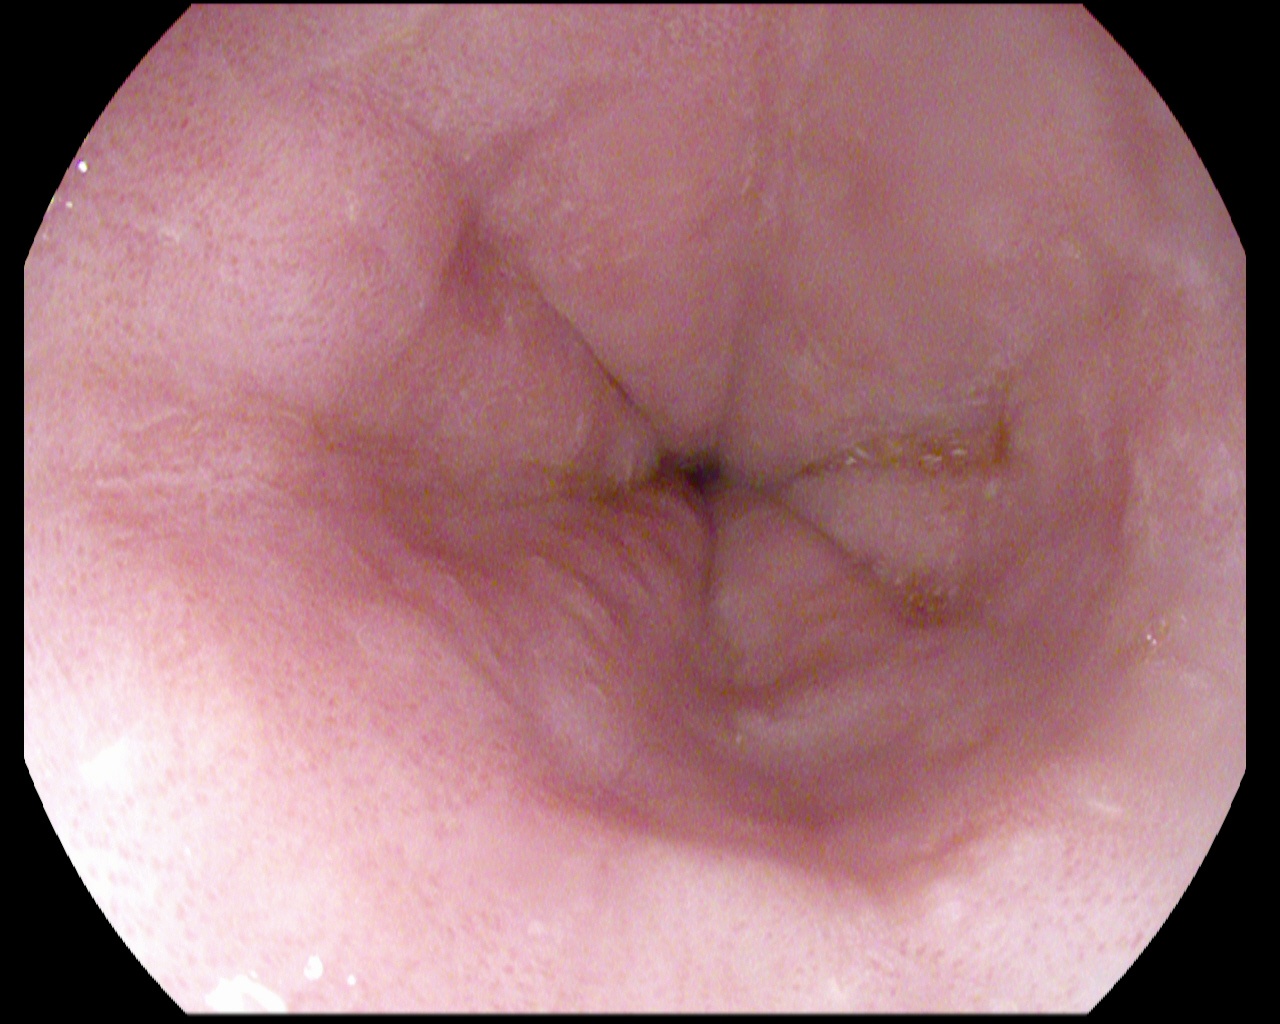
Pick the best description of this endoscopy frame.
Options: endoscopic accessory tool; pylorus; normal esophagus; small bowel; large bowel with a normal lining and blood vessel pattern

normal esophagus